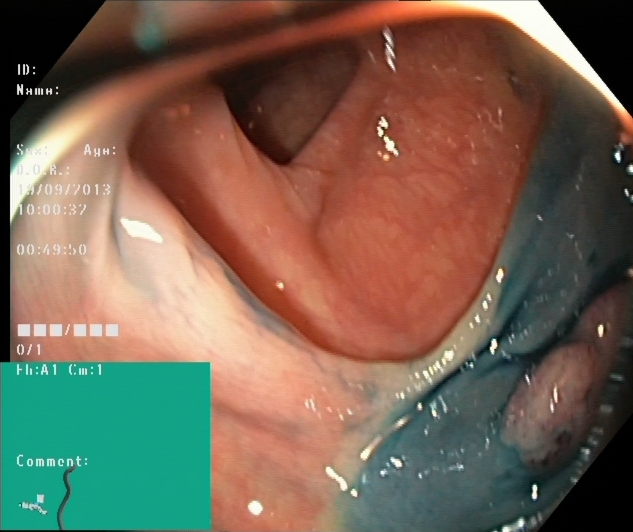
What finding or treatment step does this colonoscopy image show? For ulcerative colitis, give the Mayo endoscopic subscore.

dyed and lifted polyp (pre-resection)